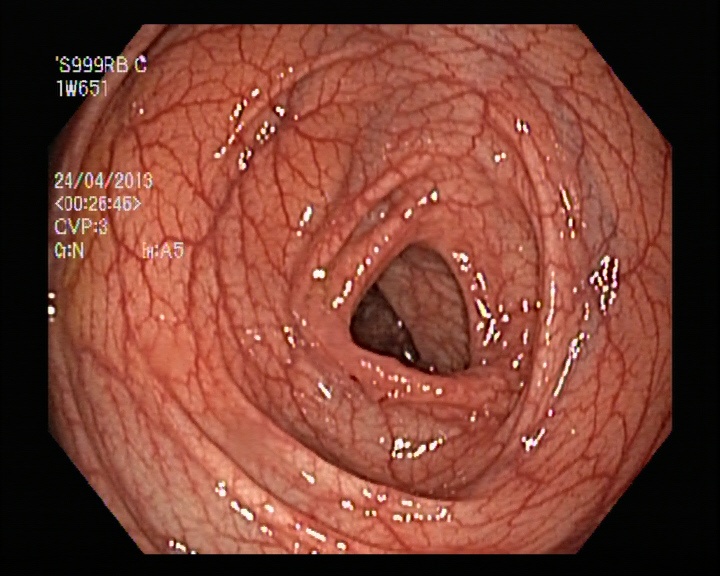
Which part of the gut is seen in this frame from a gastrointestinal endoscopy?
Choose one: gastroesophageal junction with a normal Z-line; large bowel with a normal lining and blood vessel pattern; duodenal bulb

large bowel with a normal lining and blood vessel pattern